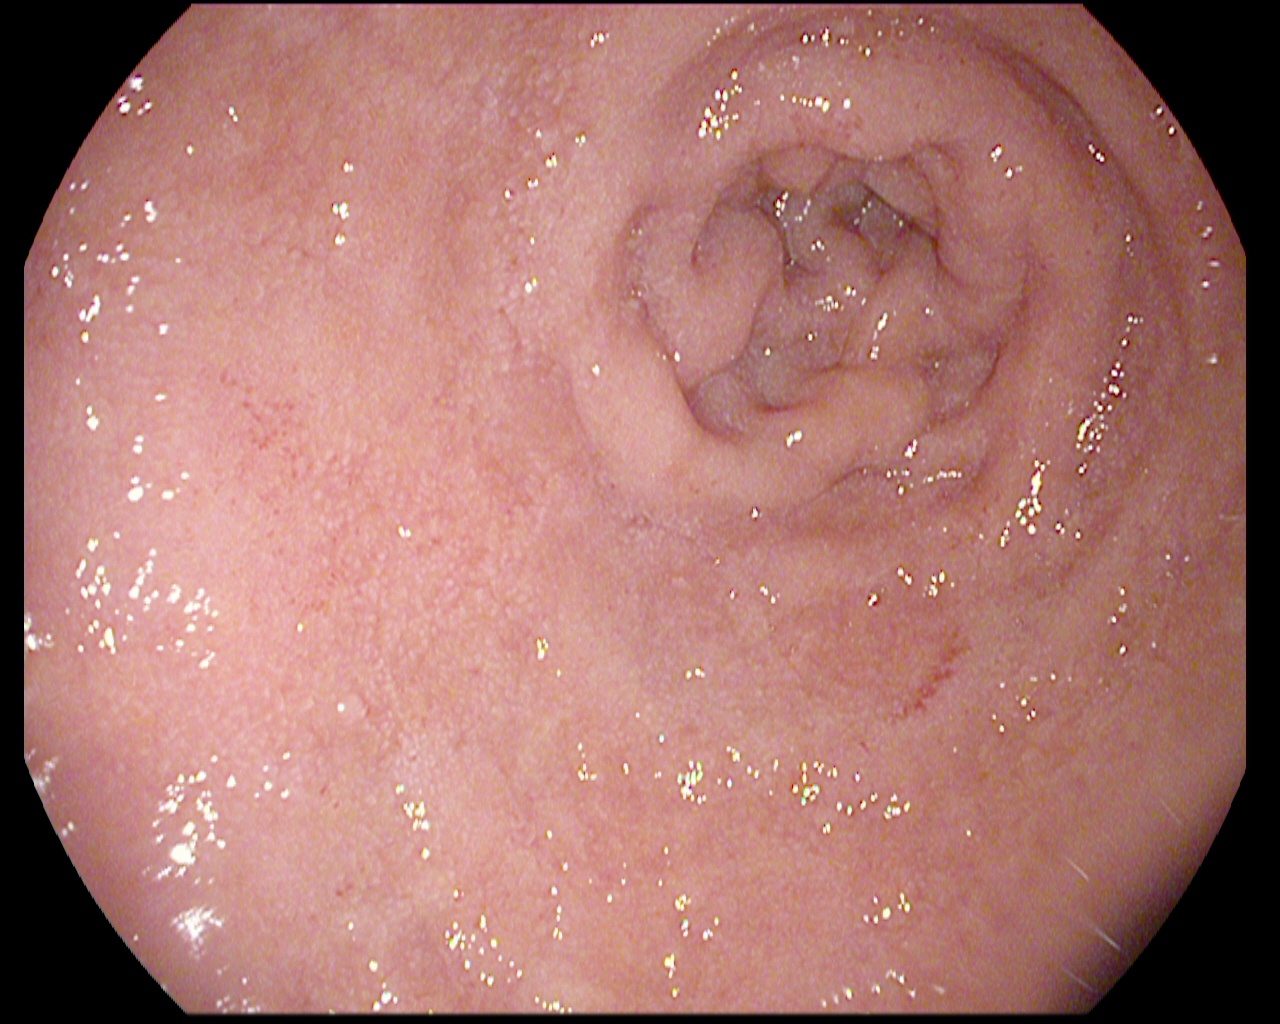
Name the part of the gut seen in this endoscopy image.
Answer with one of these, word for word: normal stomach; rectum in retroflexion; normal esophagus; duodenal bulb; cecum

duodenal bulb